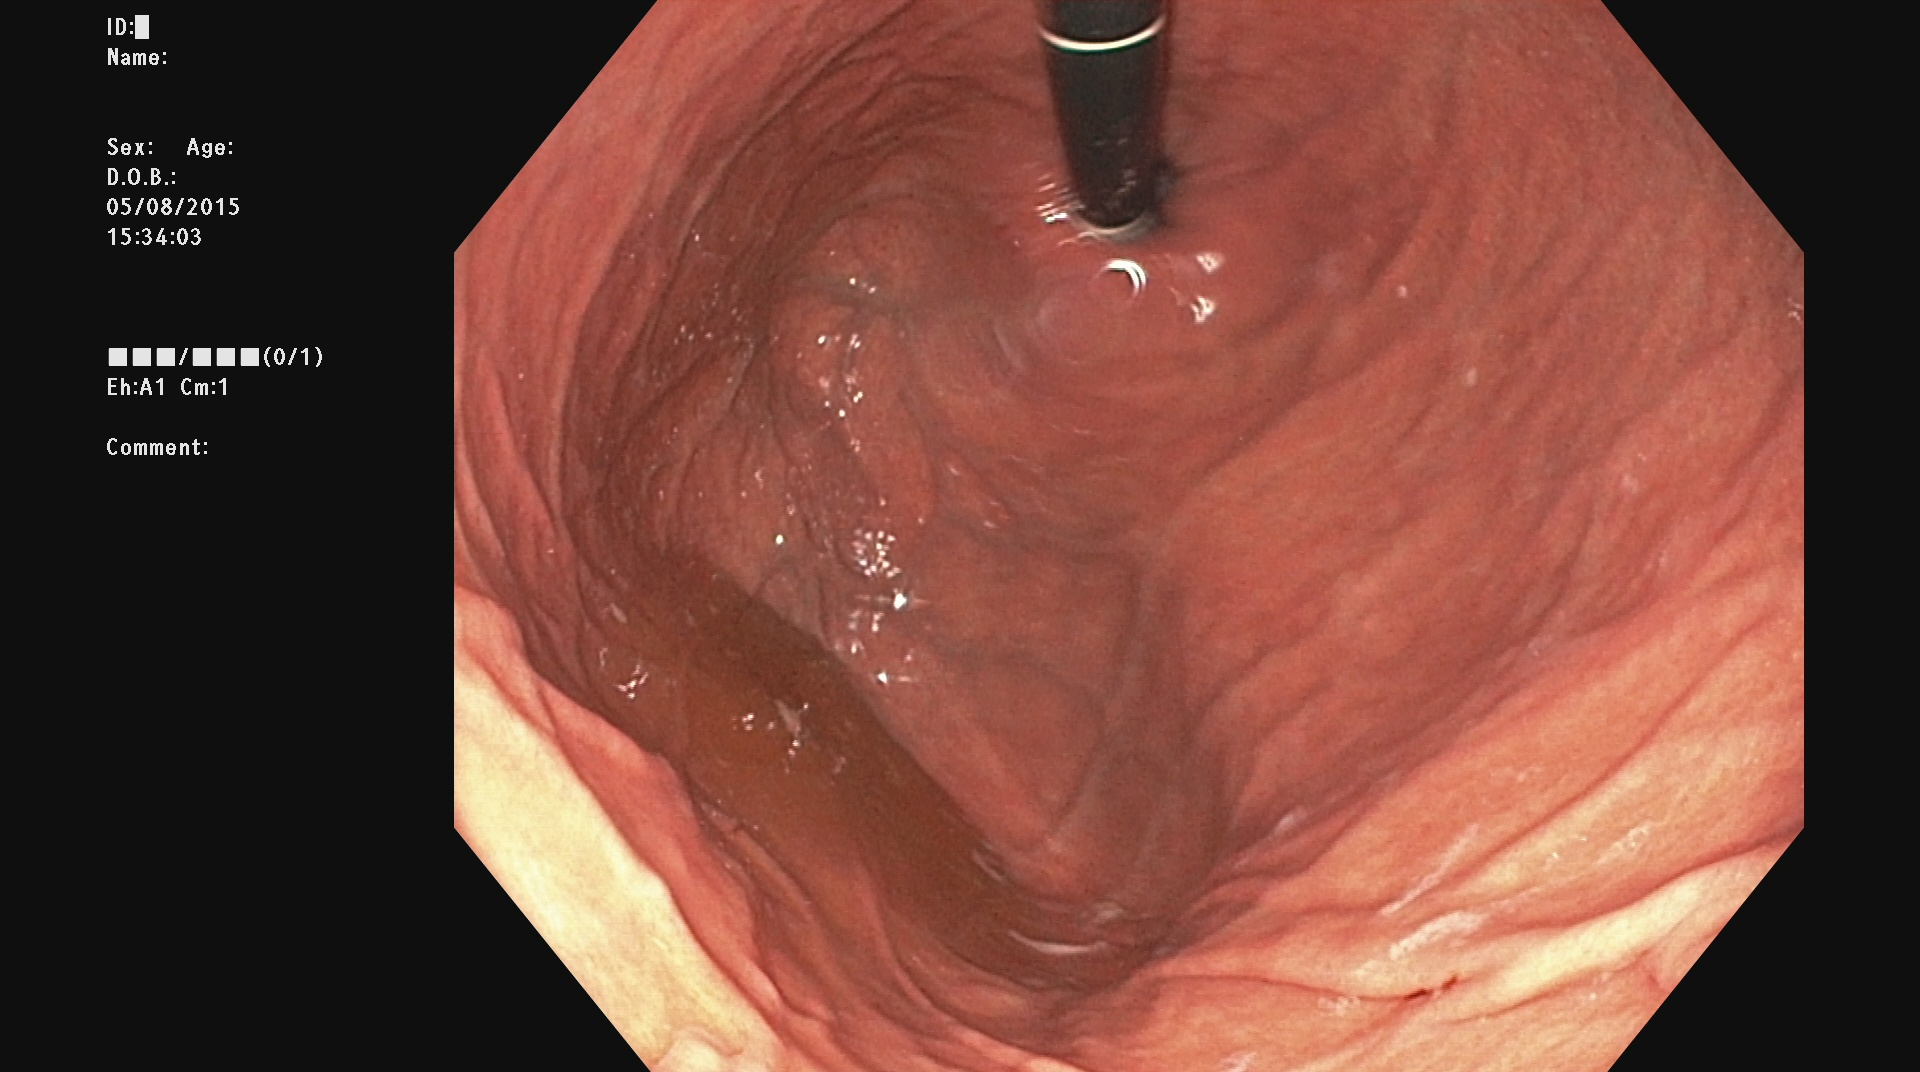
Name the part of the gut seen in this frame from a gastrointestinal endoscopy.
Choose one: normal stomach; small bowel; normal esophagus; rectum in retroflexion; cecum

normal stomach